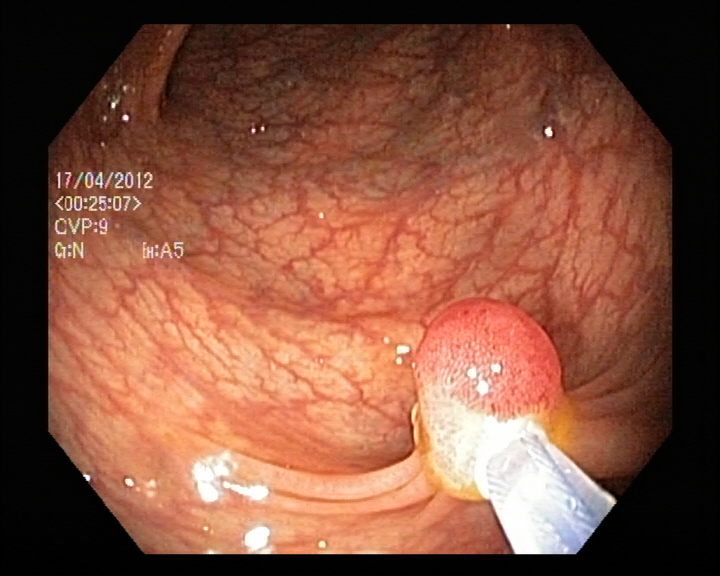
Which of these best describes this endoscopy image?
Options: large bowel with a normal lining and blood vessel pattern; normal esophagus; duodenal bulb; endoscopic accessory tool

endoscopic accessory tool